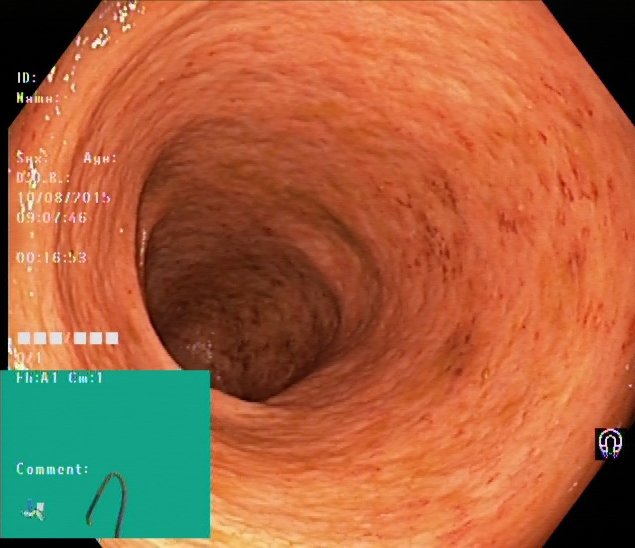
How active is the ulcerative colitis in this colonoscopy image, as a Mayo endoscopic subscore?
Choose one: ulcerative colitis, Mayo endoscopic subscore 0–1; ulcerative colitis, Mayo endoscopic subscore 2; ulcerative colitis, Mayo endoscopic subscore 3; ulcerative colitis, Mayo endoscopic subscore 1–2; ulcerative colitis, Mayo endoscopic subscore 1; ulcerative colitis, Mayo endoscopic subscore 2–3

ulcerative colitis, Mayo endoscopic subscore 2